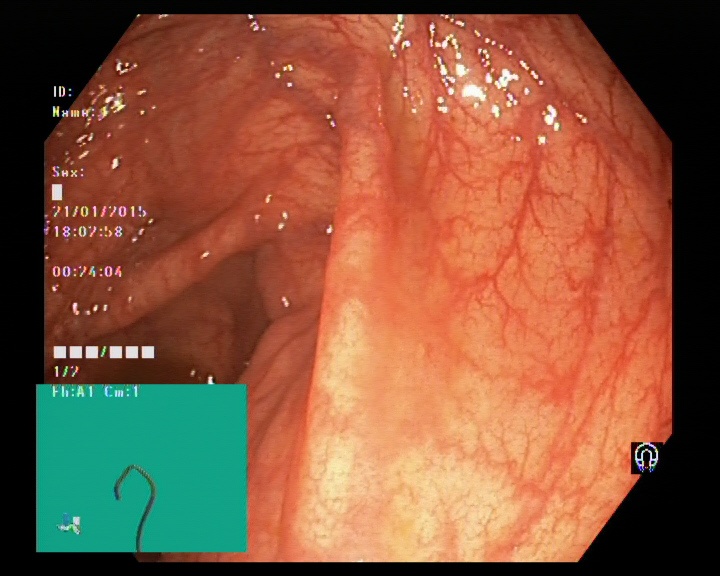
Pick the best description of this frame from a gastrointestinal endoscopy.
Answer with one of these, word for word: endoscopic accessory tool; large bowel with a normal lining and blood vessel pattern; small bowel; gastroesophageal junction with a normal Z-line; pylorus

large bowel with a normal lining and blood vessel pattern